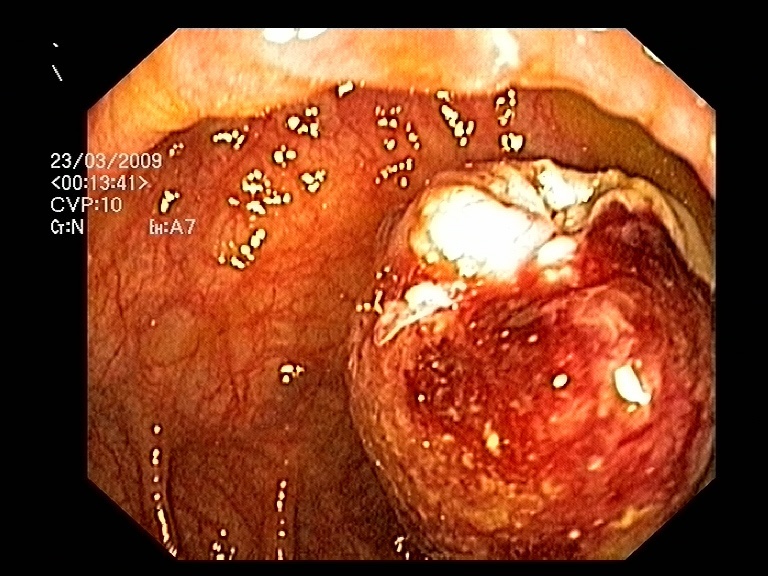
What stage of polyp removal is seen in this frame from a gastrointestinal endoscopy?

resected polyp